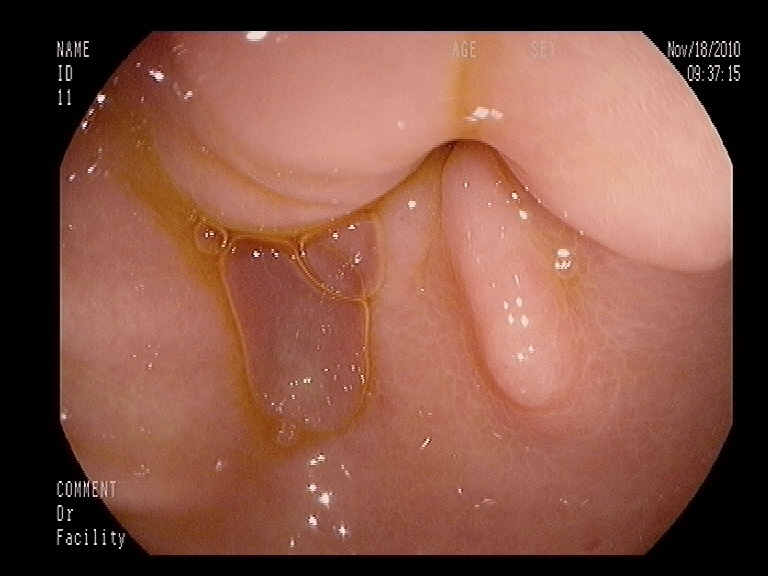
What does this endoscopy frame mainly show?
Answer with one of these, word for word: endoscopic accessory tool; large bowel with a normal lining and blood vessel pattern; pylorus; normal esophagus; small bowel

pylorus